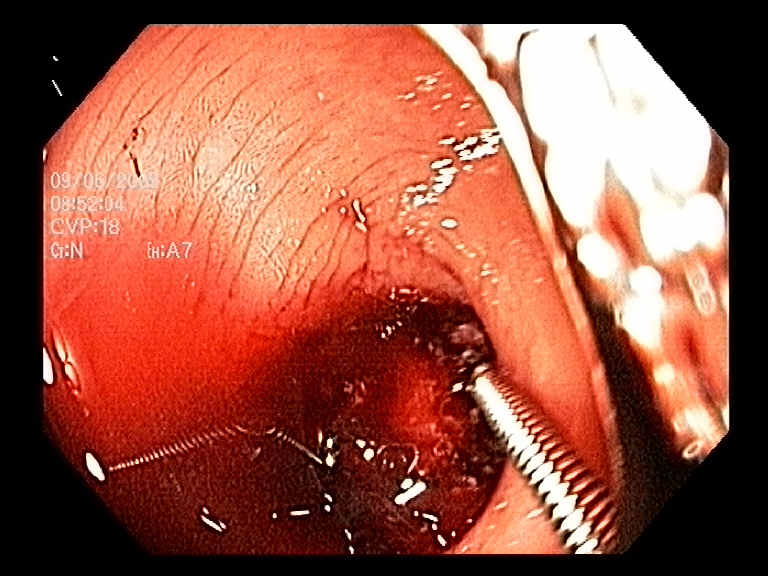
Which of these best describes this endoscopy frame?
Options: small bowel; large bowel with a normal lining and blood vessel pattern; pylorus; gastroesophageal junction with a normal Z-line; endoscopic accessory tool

endoscopic accessory tool